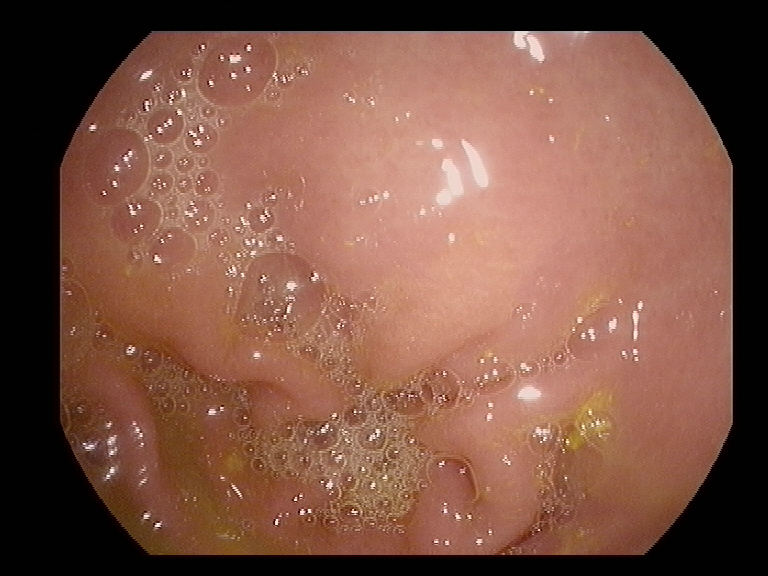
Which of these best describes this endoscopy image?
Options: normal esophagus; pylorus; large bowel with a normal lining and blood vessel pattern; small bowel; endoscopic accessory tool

pylorus